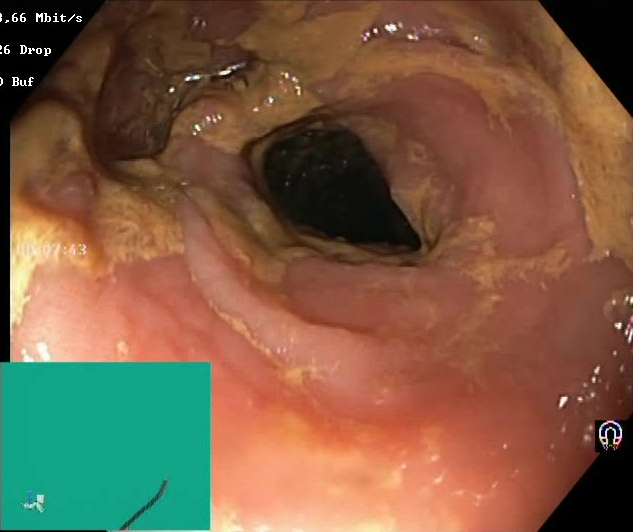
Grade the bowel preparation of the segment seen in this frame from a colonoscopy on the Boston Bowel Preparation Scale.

Boston Bowel Preparation Scale score 0–1 (inadequate preparation)